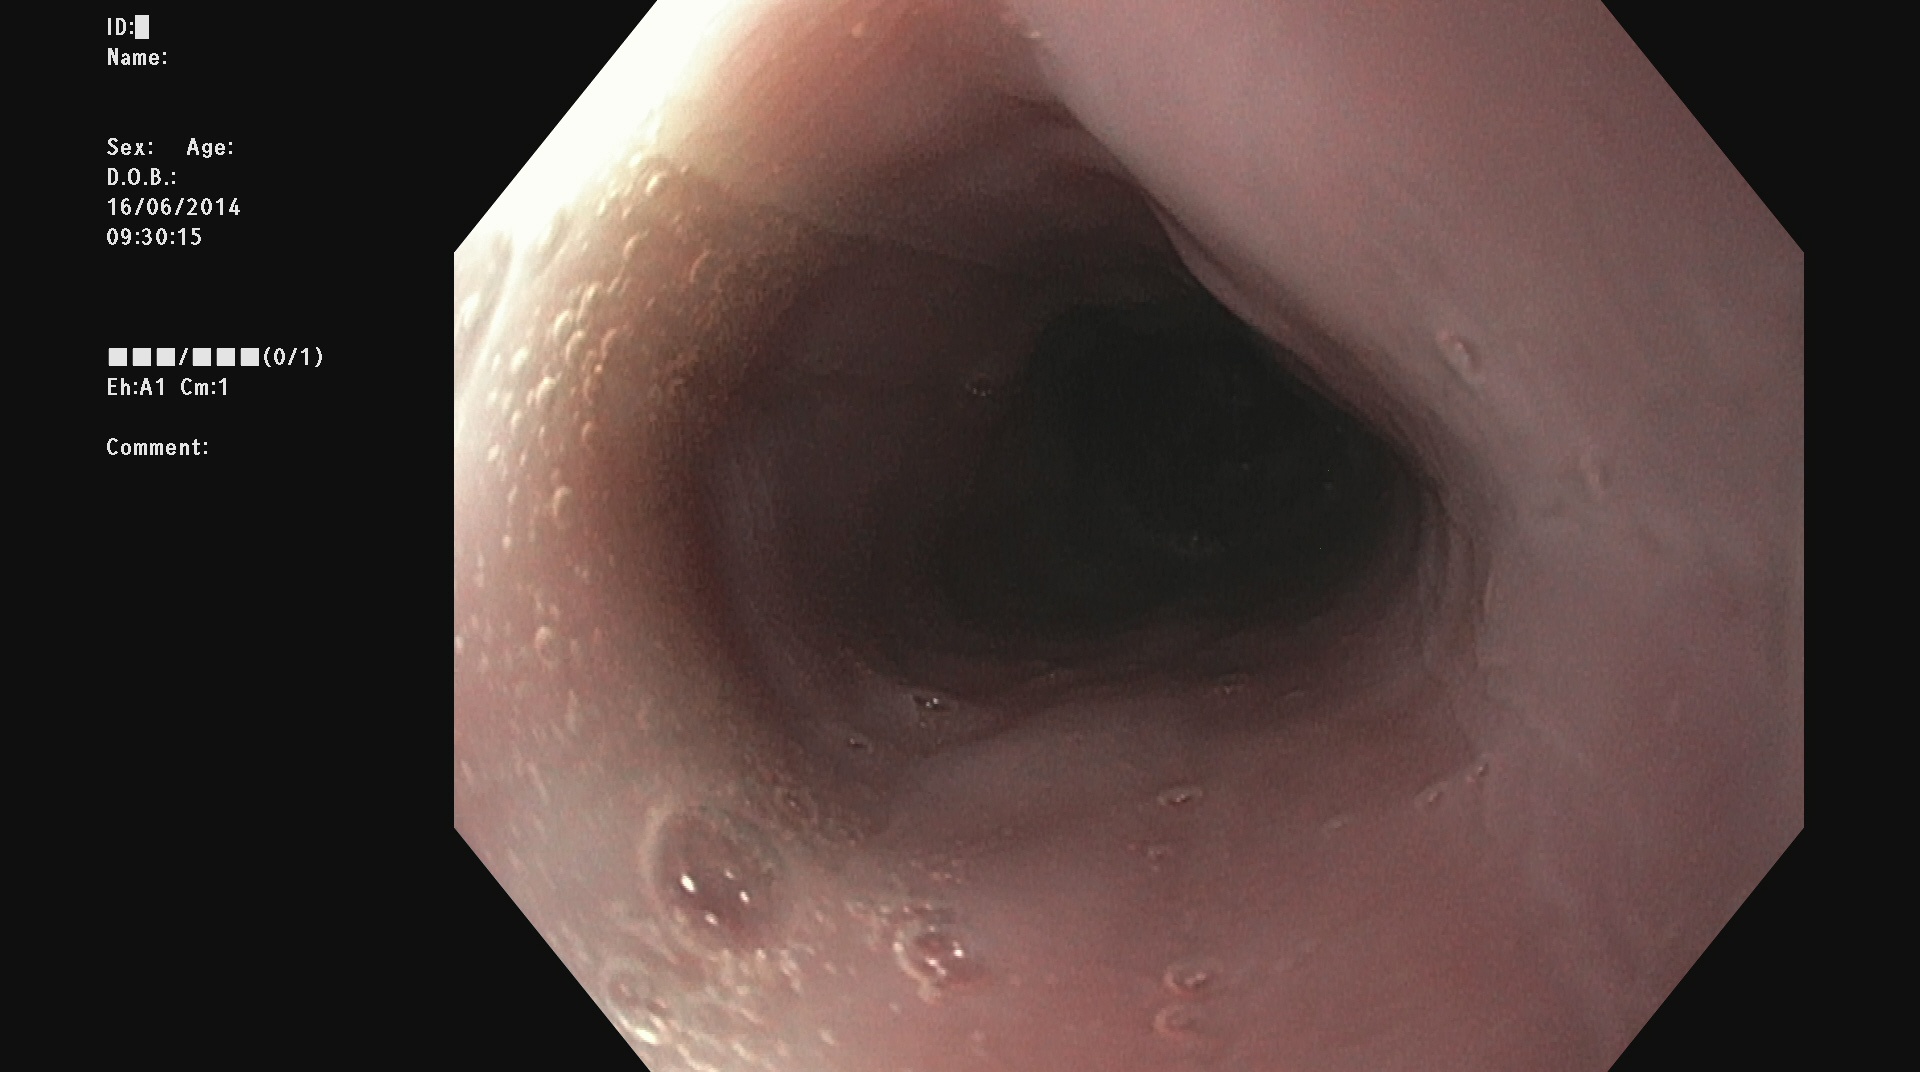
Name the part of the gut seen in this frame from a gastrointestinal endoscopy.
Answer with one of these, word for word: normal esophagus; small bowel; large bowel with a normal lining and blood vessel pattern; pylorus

normal esophagus